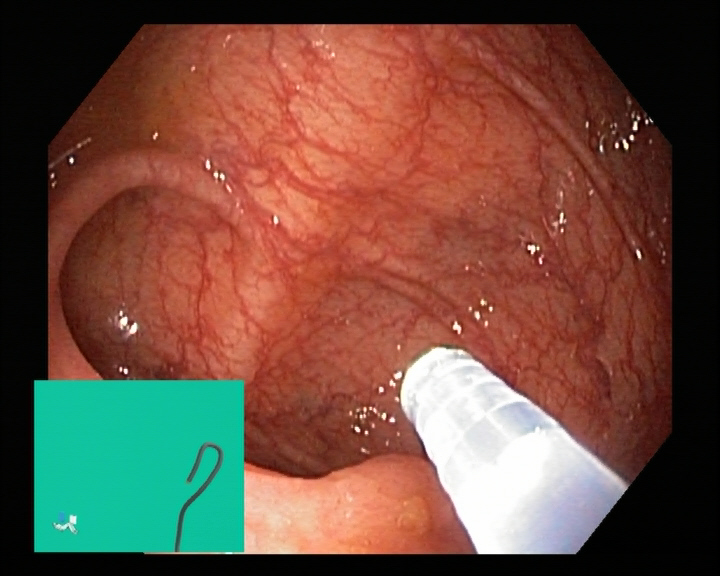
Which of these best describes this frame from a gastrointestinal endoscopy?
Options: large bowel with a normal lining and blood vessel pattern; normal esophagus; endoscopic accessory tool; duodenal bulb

endoscopic accessory tool